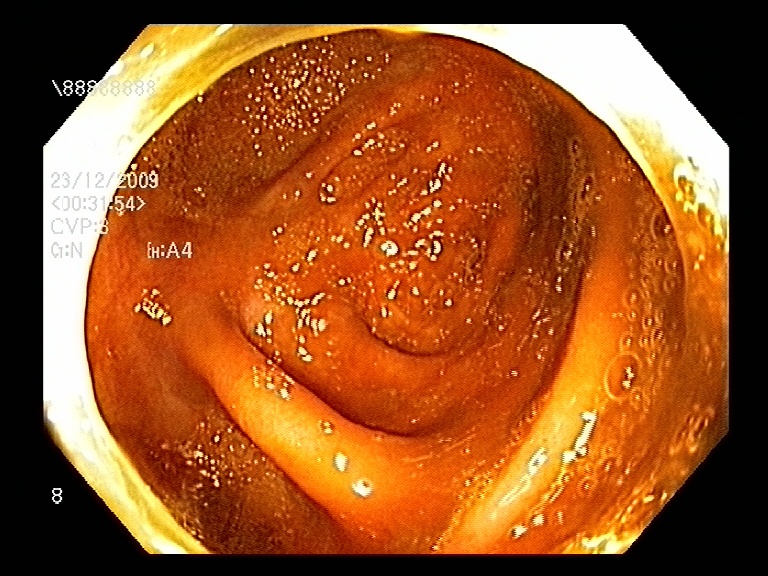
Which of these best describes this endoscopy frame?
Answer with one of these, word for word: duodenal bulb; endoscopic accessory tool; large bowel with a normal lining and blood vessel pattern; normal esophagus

large bowel with a normal lining and blood vessel pattern